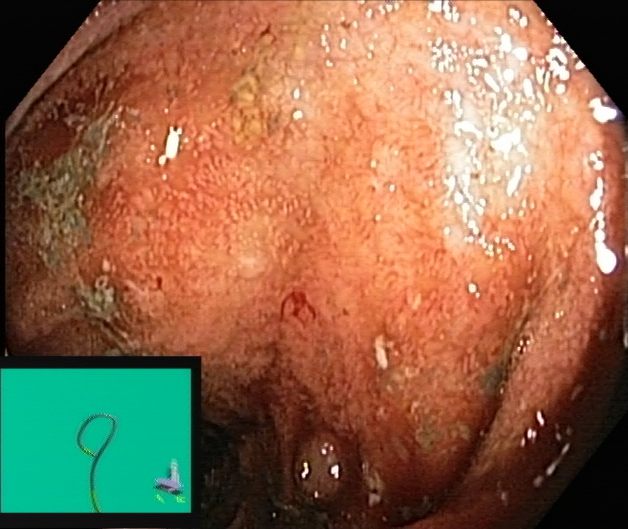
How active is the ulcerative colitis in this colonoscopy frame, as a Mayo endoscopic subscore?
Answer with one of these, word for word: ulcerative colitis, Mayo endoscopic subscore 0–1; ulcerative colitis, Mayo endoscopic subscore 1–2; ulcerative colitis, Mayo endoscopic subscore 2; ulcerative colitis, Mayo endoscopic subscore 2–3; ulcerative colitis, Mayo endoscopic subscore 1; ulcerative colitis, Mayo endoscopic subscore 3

ulcerative colitis, Mayo endoscopic subscore 2